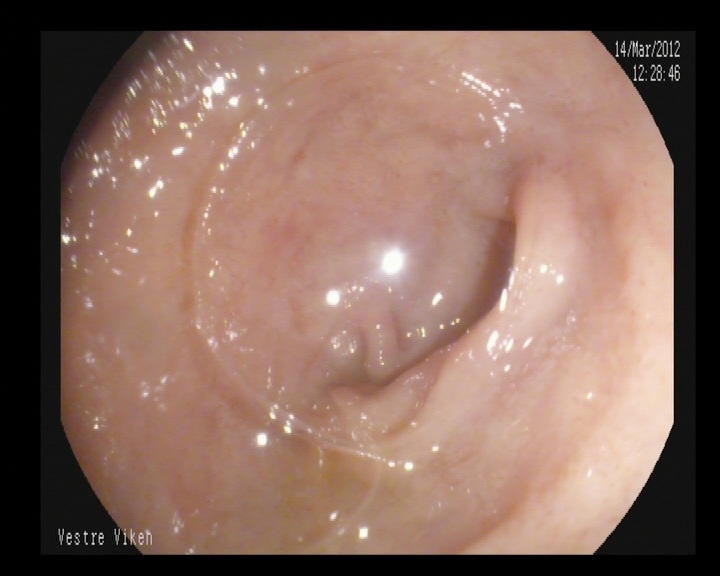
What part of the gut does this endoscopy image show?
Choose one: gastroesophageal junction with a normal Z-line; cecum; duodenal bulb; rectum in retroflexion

duodenal bulb